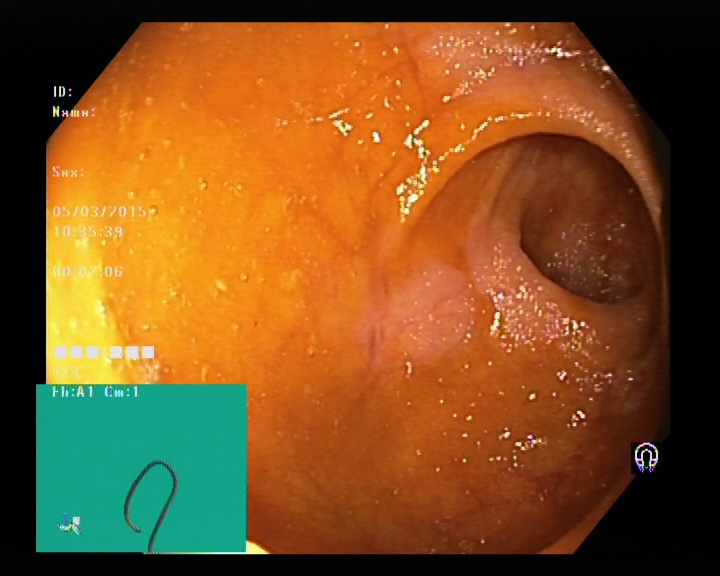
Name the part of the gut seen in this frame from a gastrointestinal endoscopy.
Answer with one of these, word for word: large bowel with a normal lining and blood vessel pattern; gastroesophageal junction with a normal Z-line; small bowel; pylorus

large bowel with a normal lining and blood vessel pattern